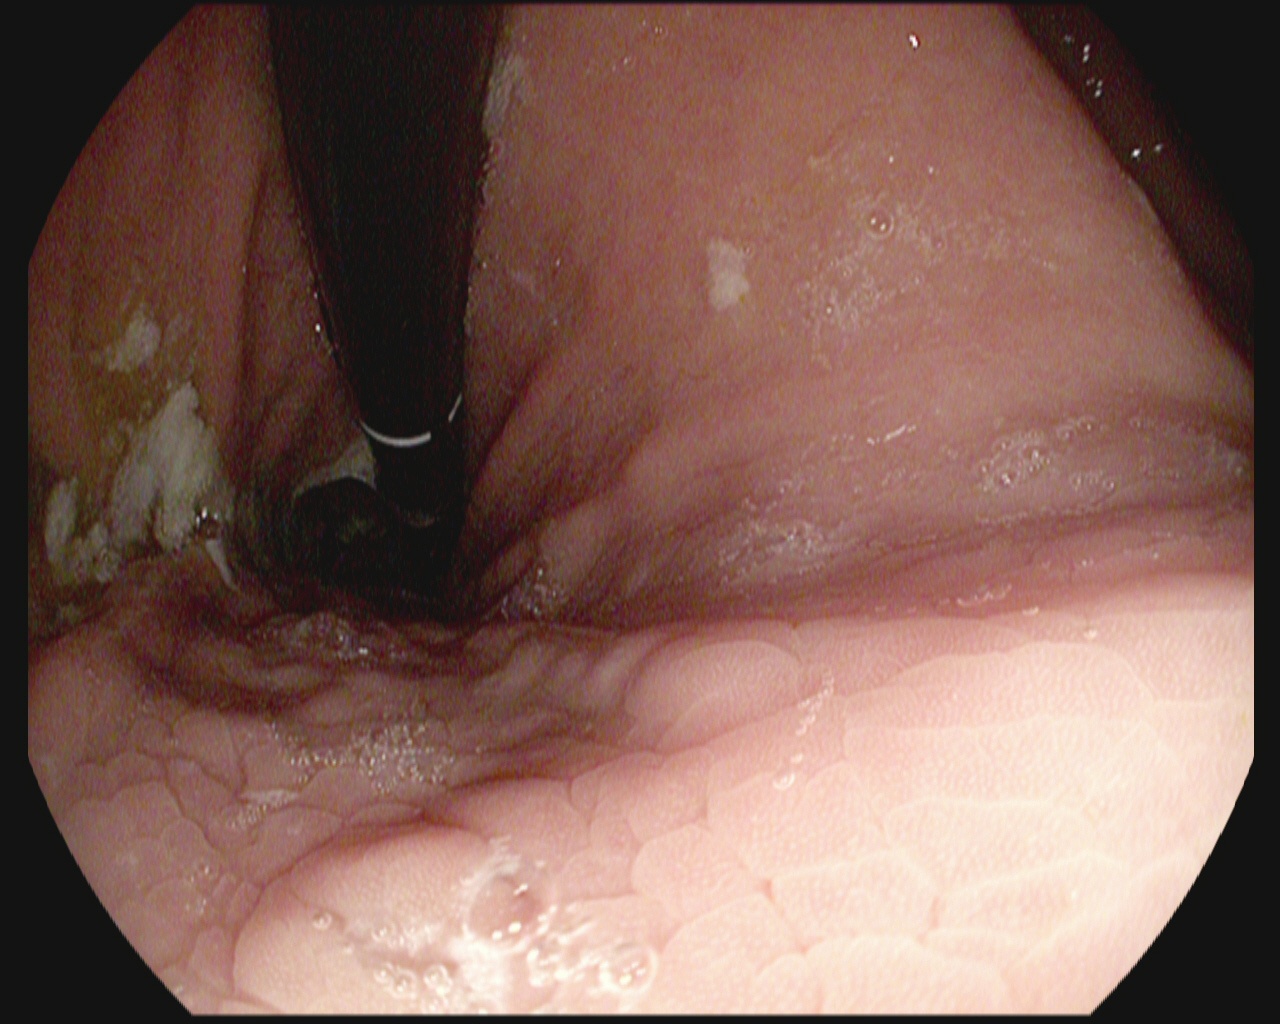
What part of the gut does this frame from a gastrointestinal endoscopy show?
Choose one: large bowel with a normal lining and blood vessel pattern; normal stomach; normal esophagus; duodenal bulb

normal stomach